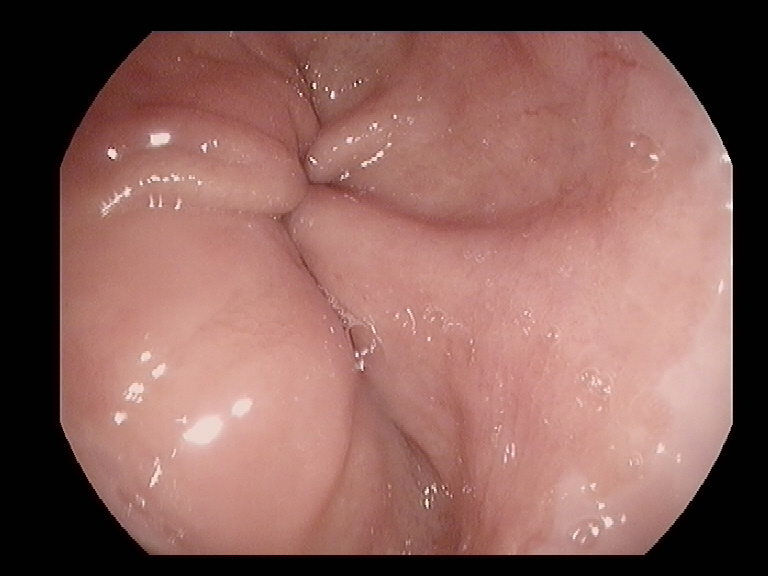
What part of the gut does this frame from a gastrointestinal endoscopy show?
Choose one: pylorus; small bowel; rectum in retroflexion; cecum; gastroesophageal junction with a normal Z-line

gastroesophageal junction with a normal Z-line